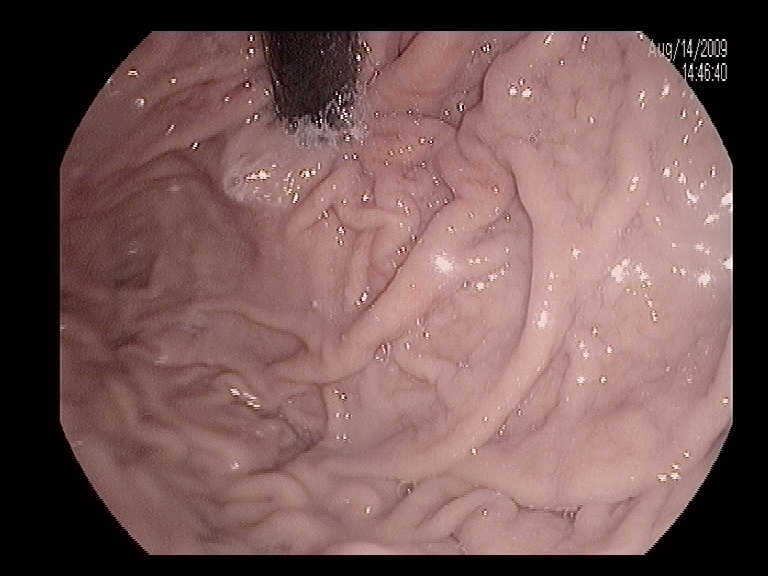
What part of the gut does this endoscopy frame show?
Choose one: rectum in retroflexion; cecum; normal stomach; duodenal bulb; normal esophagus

normal stomach